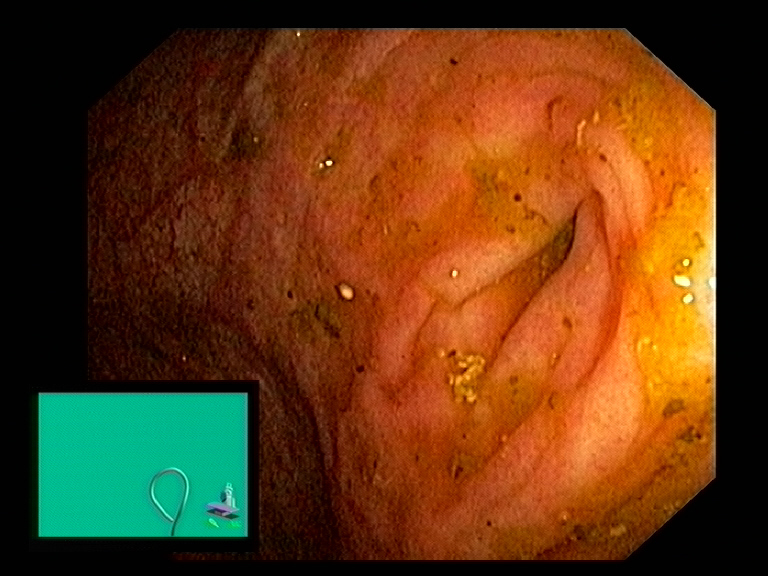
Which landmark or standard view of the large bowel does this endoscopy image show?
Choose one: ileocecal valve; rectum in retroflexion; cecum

cecum